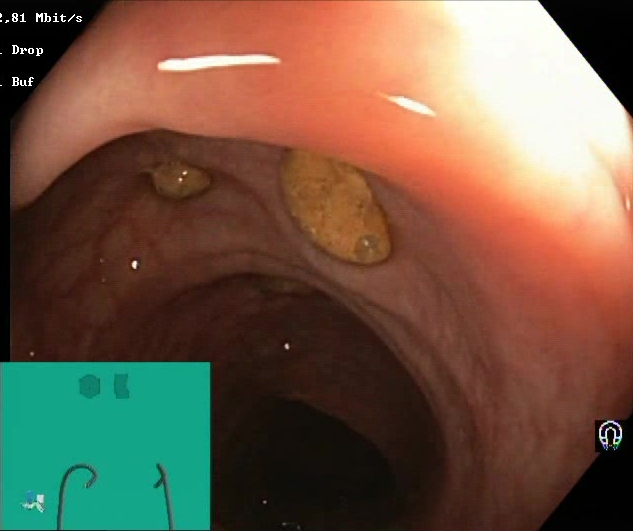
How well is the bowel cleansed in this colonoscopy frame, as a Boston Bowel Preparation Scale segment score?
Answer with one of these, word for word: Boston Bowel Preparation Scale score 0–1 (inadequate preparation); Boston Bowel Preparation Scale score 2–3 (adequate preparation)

Boston Bowel Preparation Scale score 2–3 (adequate preparation)